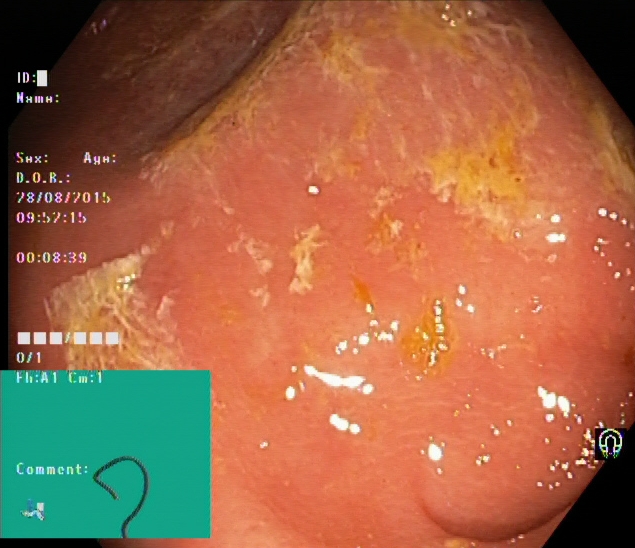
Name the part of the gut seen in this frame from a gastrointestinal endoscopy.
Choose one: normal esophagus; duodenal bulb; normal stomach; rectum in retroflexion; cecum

cecum